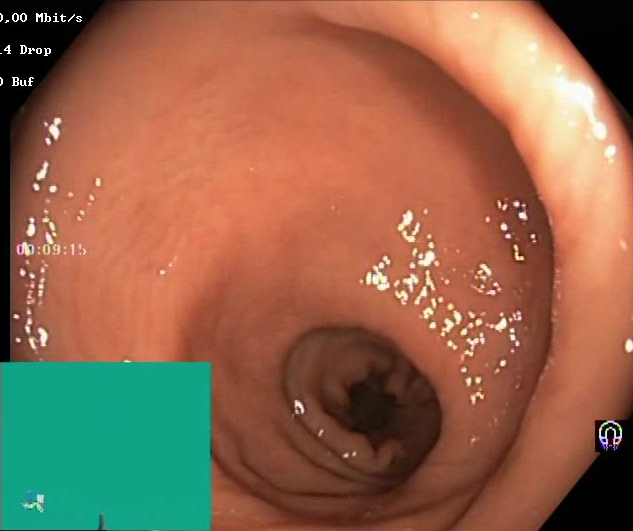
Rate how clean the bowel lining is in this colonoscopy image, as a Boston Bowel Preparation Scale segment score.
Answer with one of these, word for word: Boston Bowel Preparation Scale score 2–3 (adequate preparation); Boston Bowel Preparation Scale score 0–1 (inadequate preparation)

Boston Bowel Preparation Scale score 2–3 (adequate preparation)